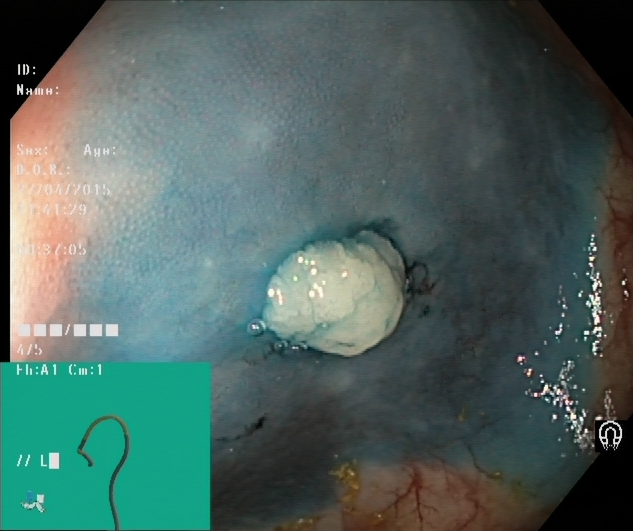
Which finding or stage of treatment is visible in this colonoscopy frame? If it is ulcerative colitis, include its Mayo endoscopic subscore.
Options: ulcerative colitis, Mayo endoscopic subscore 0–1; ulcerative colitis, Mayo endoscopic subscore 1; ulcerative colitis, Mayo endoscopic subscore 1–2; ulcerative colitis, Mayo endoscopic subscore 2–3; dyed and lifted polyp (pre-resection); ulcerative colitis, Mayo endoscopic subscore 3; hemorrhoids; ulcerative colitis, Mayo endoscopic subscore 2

dyed and lifted polyp (pre-resection)